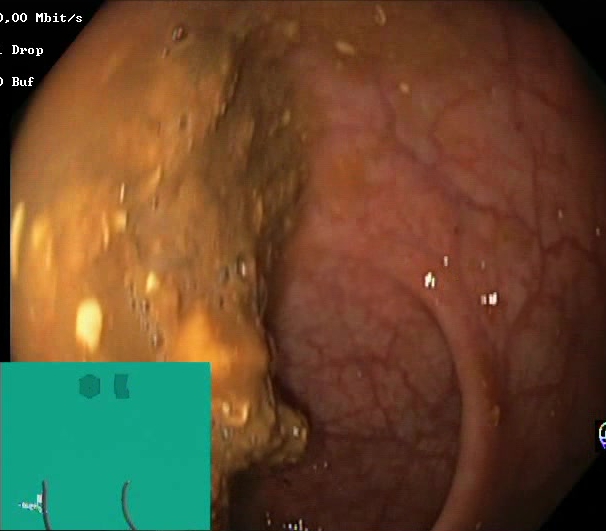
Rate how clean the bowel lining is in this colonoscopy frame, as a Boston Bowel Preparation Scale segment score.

Boston Bowel Preparation Scale score 0–1 (inadequate preparation)